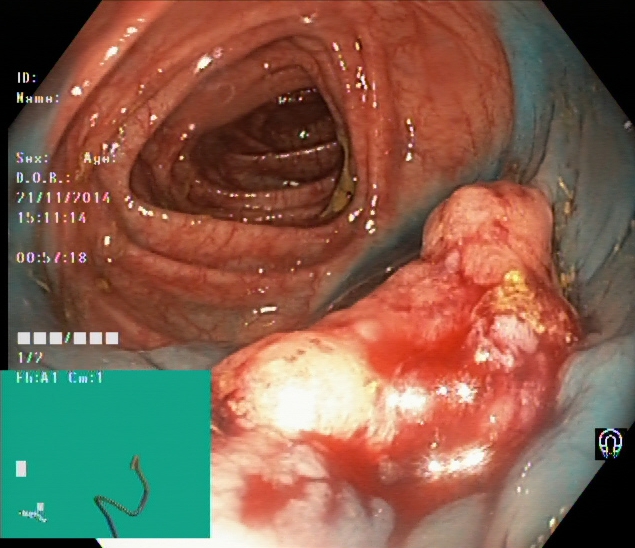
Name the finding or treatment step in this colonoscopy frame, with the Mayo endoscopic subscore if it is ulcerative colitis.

dyed and lifted polyp (pre-resection)